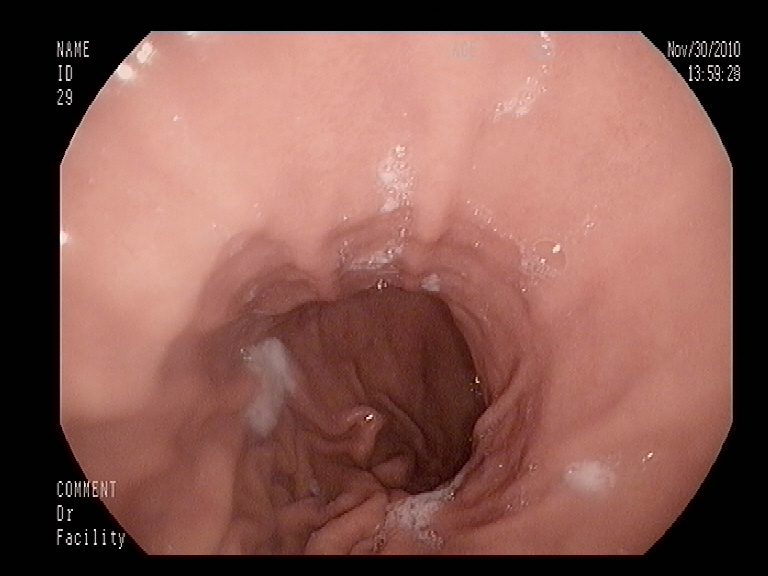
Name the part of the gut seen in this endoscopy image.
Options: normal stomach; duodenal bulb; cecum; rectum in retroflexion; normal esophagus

normal stomach